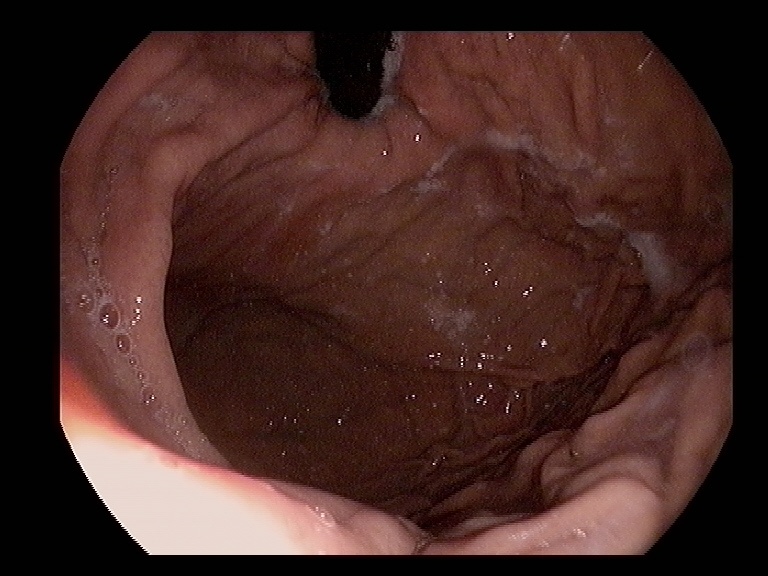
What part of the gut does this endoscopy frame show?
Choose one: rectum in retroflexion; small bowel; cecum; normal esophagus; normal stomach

normal stomach